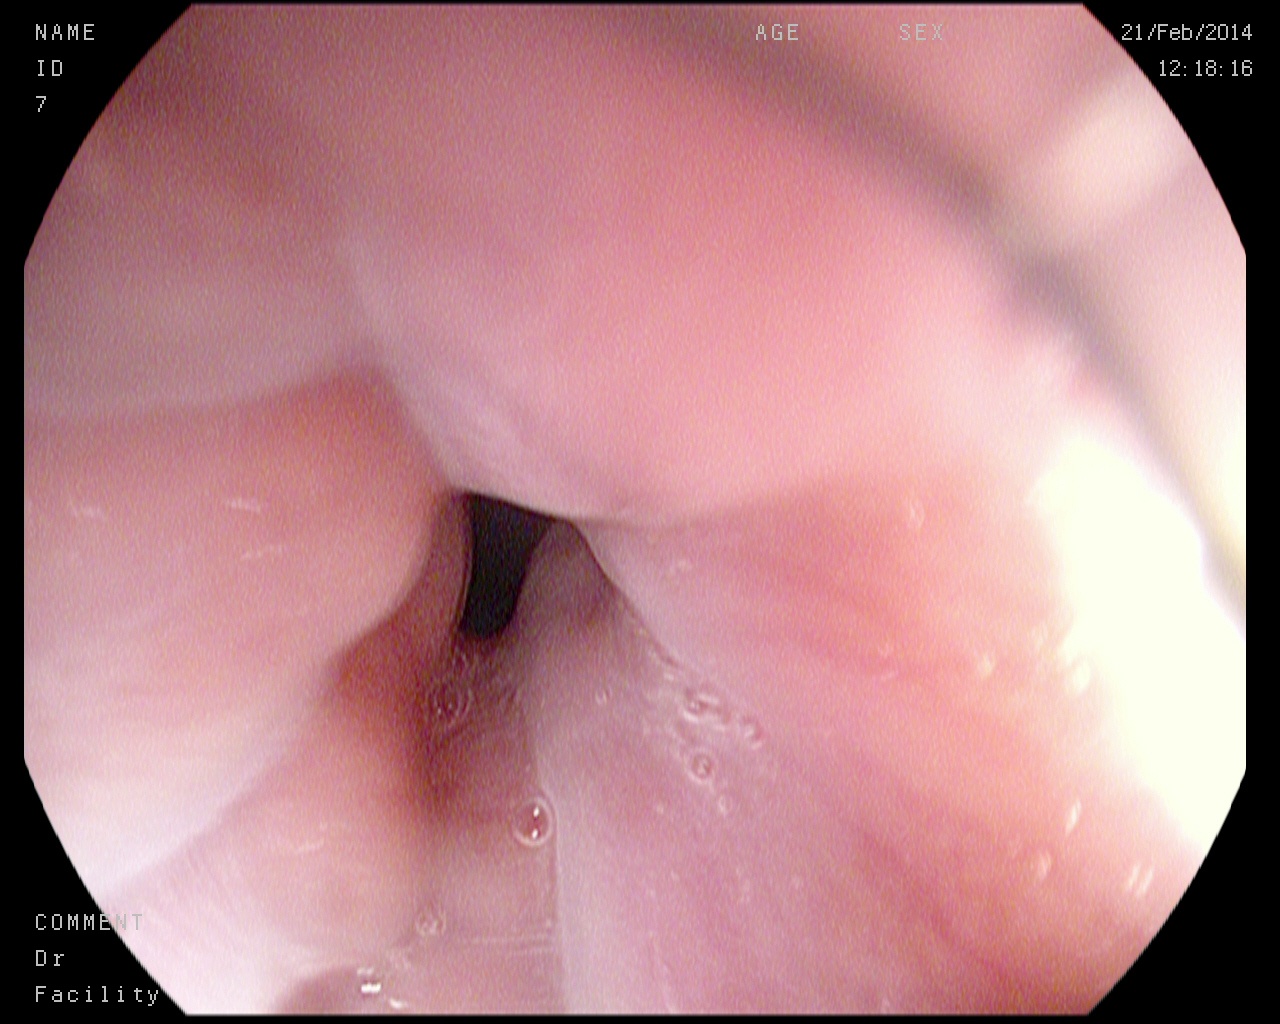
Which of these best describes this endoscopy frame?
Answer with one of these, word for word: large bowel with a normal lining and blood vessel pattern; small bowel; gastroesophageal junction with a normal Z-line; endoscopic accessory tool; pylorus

gastroesophageal junction with a normal Z-line